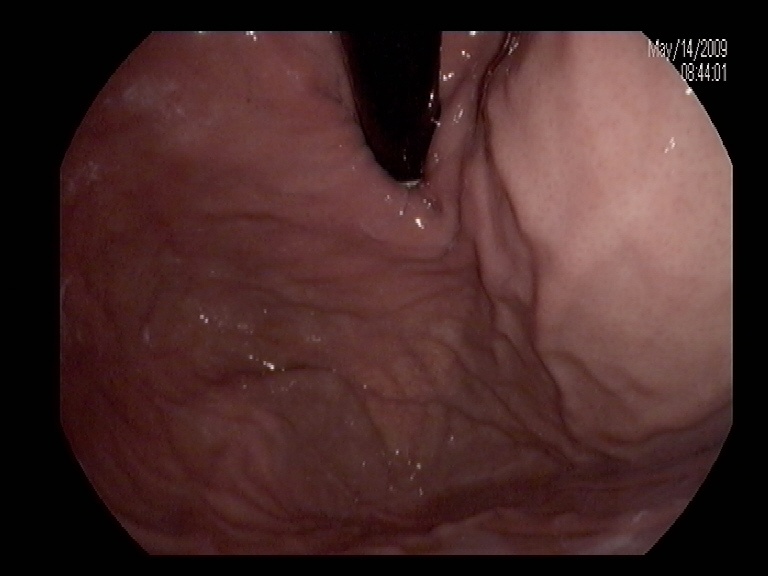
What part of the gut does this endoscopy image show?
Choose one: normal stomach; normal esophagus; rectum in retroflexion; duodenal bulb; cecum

normal stomach